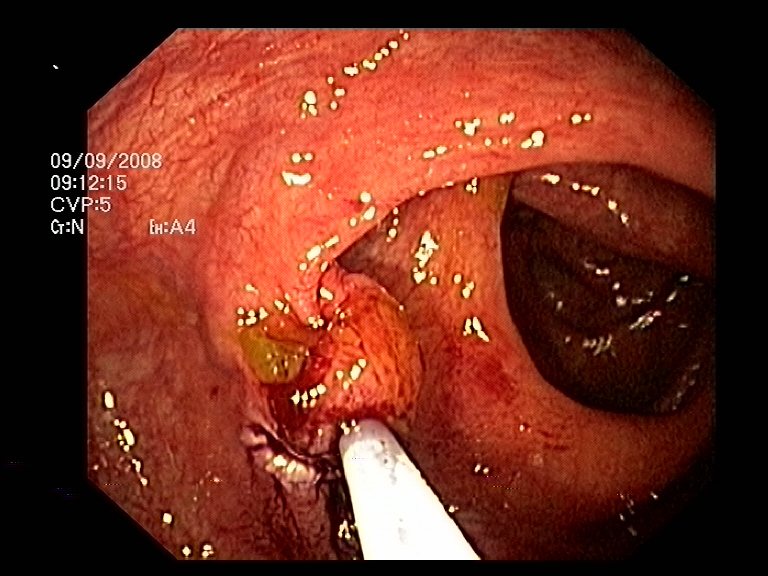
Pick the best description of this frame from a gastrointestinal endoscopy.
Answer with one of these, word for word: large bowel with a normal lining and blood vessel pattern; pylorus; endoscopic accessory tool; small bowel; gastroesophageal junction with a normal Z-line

endoscopic accessory tool